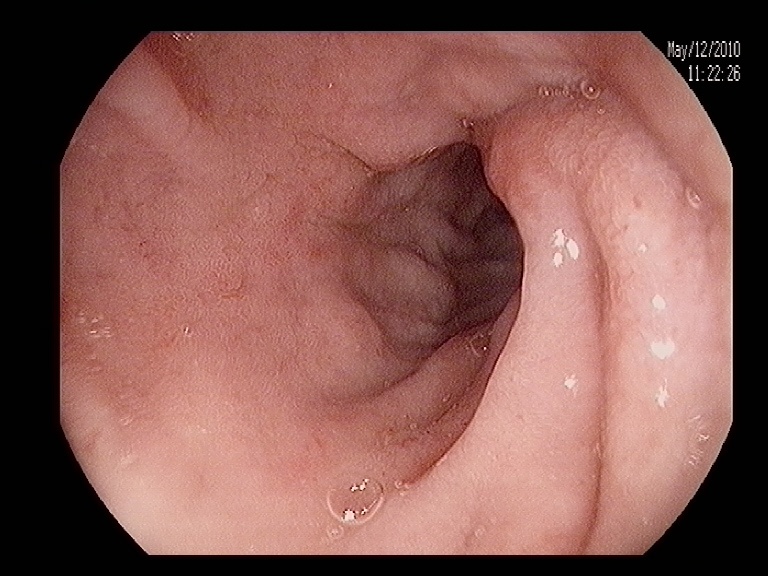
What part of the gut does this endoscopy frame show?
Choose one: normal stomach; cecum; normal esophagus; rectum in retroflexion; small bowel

normal stomach